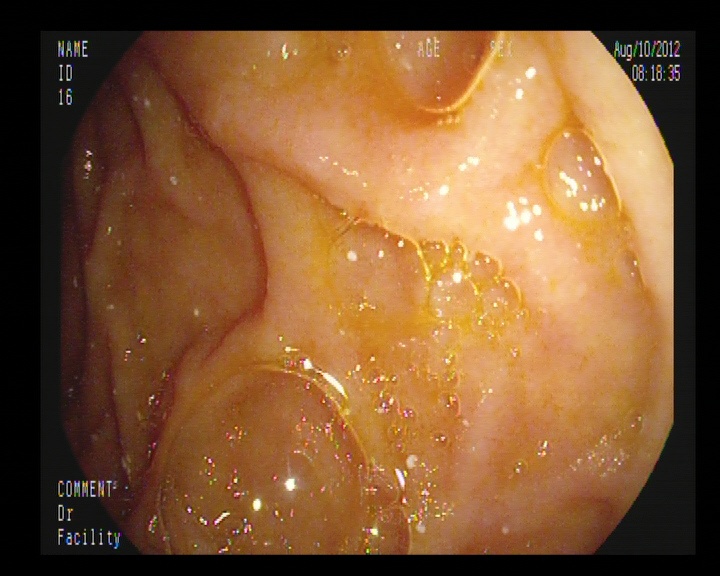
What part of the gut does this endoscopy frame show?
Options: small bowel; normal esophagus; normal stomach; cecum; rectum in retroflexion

small bowel